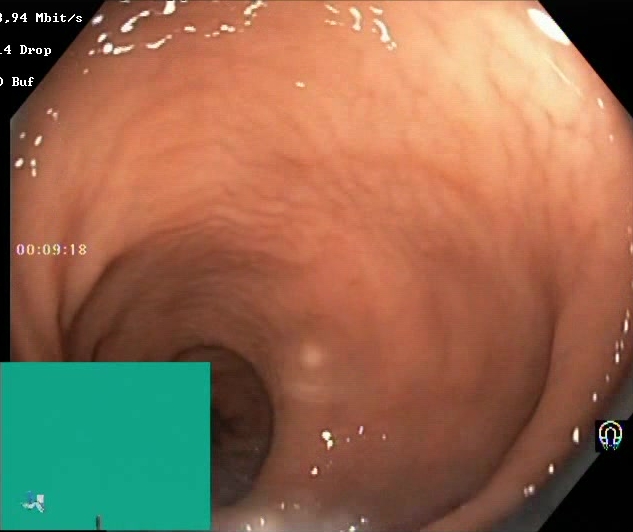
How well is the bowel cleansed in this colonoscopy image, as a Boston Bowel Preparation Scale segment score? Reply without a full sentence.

Boston Bowel Preparation Scale score 2–3 (adequate preparation)